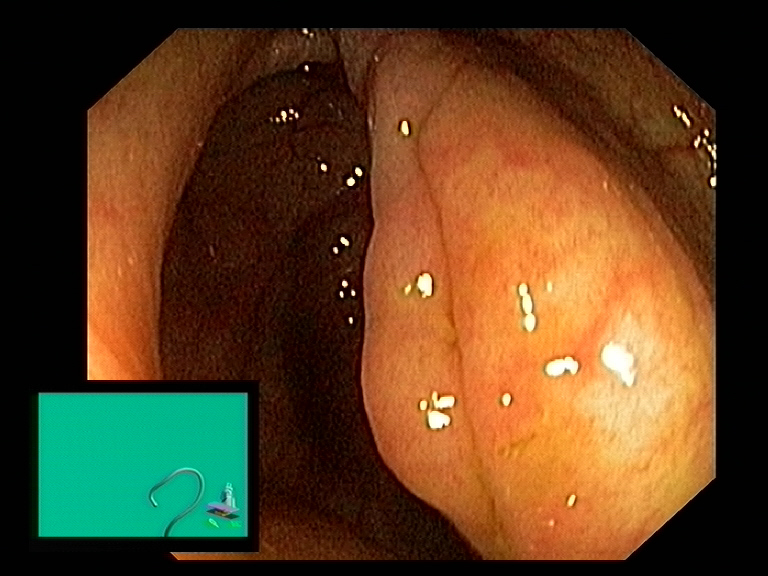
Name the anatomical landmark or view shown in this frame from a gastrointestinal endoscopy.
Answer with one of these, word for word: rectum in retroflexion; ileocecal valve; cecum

ileocecal valve